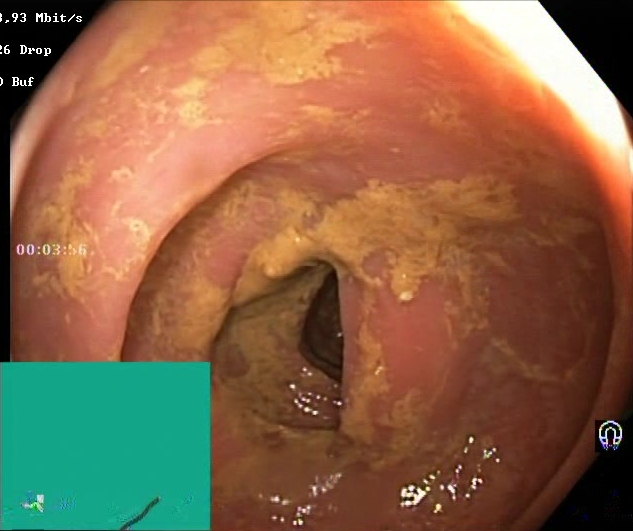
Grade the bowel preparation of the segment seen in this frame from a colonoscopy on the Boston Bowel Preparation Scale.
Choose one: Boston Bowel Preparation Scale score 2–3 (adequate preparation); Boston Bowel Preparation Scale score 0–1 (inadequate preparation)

Boston Bowel Preparation Scale score 0–1 (inadequate preparation)